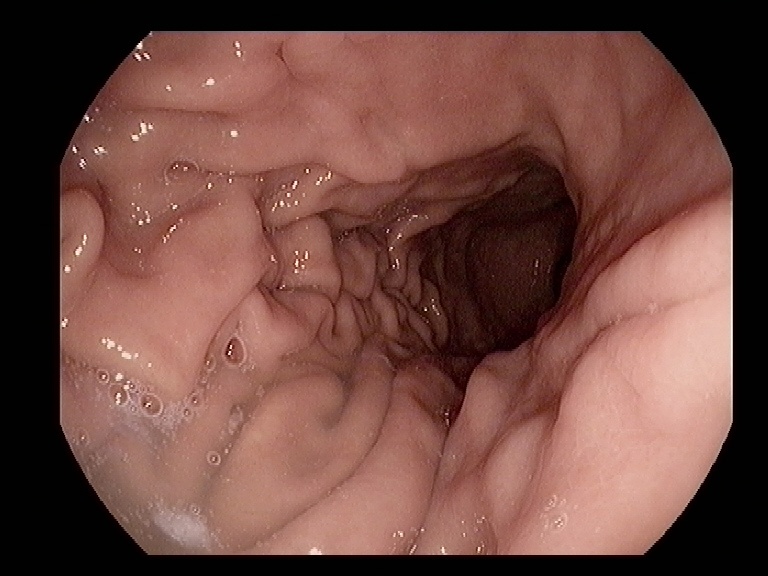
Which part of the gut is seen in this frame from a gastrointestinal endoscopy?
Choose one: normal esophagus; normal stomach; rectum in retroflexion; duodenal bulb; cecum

normal stomach